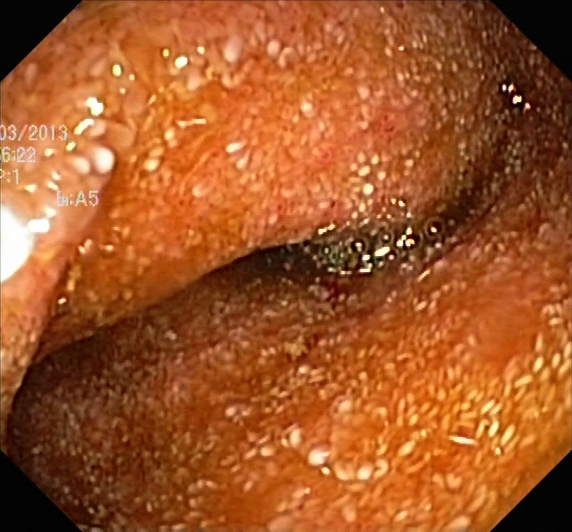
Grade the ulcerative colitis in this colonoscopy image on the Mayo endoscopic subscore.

ulcerative colitis, Mayo endoscopic subscore 2